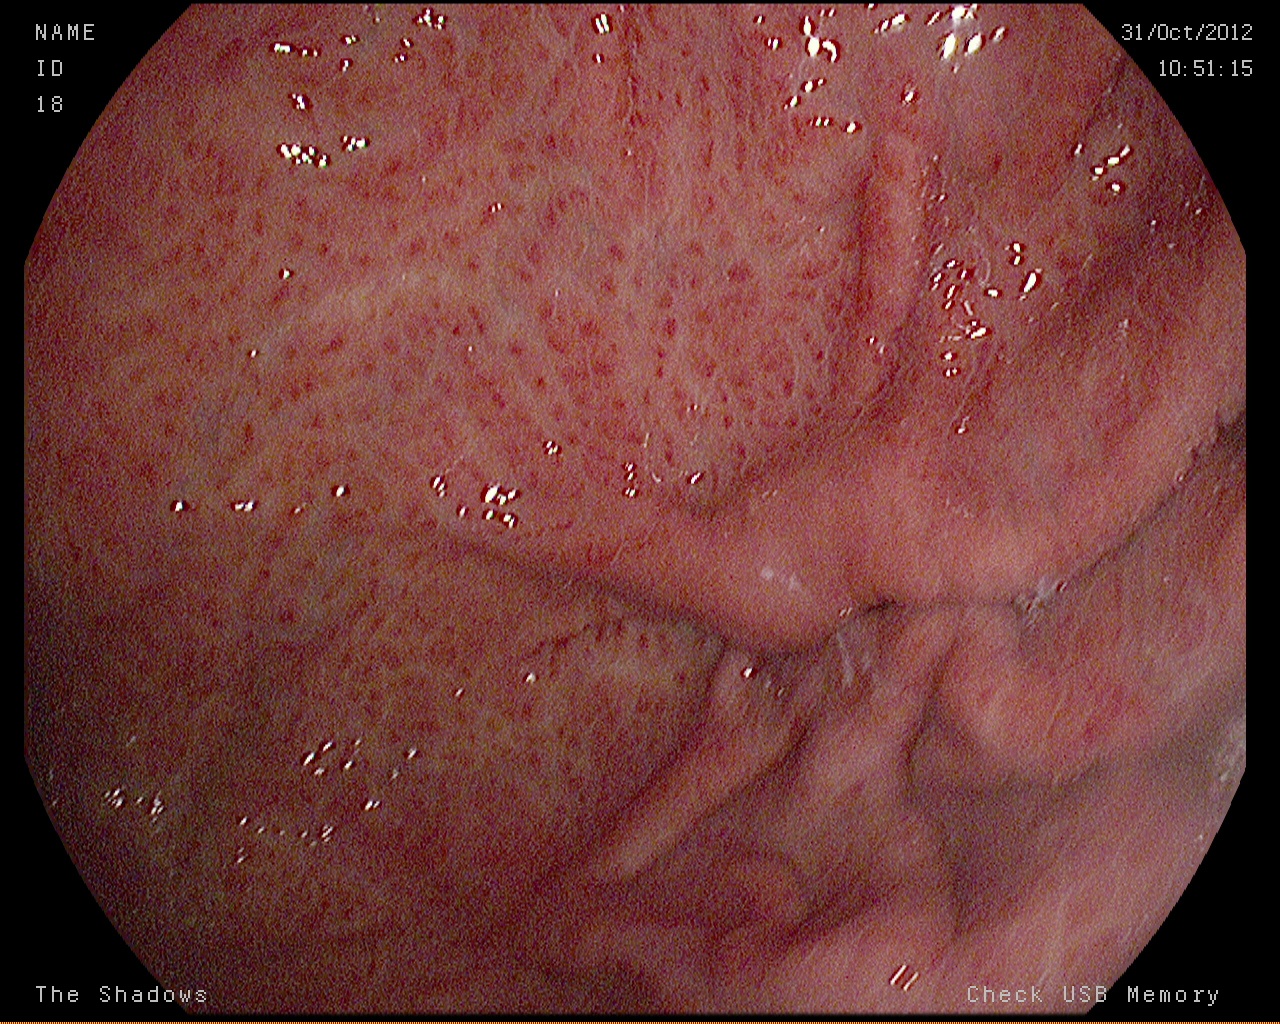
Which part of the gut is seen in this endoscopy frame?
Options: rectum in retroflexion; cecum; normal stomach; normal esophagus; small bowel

normal stomach